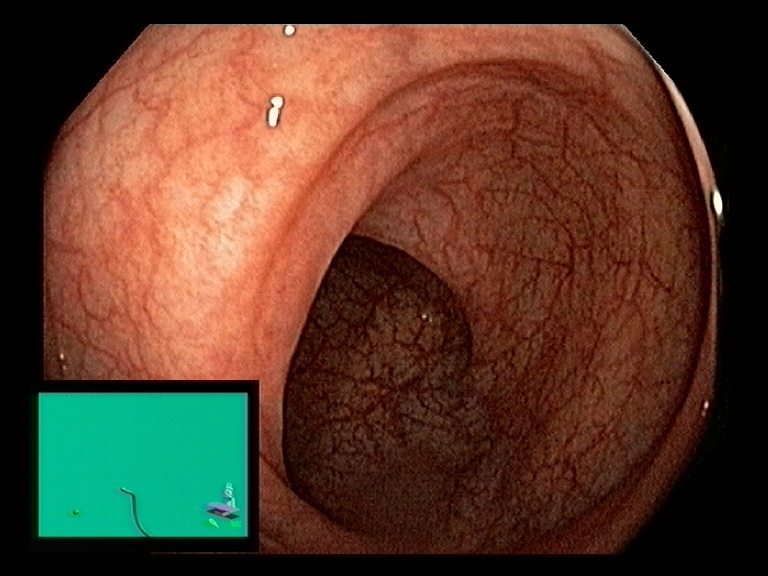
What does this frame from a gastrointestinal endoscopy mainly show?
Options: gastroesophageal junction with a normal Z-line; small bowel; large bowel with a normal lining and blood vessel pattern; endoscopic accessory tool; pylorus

large bowel with a normal lining and blood vessel pattern